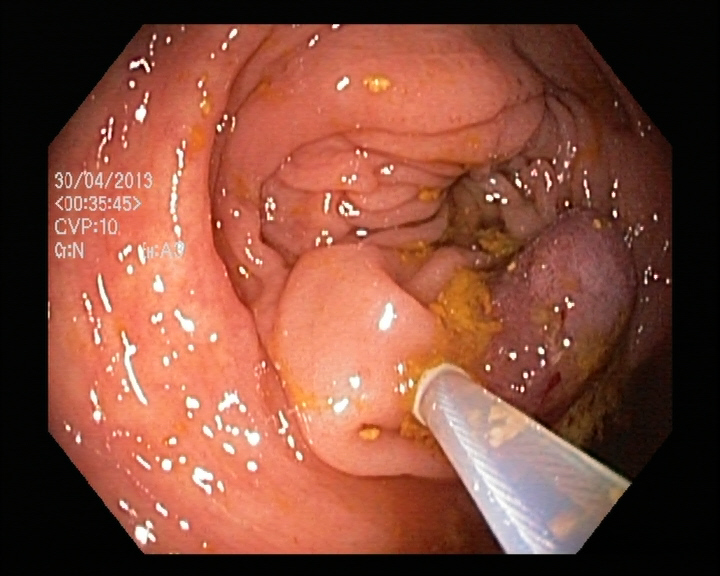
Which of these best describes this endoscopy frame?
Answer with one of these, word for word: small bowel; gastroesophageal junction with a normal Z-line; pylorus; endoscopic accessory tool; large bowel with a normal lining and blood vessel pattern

endoscopic accessory tool